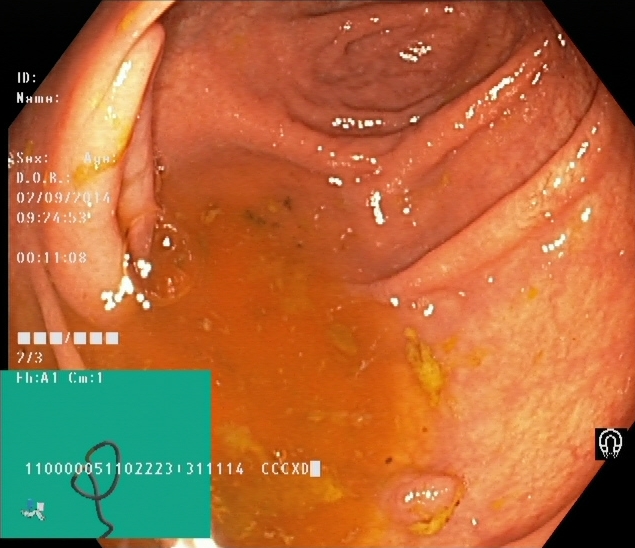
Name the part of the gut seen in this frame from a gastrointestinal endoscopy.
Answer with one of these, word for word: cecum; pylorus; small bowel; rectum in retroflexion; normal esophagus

cecum